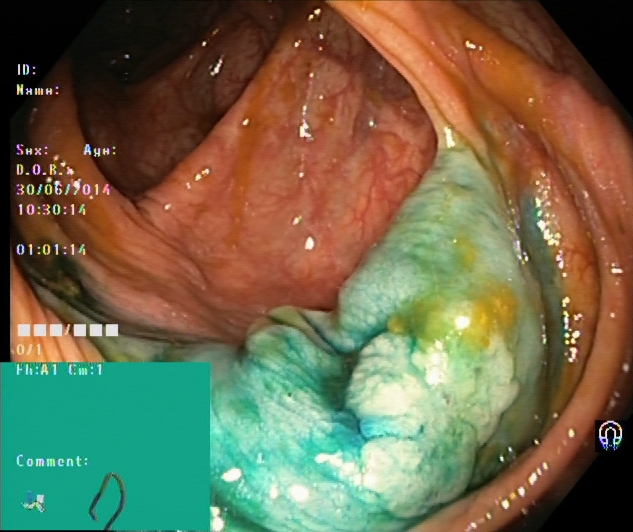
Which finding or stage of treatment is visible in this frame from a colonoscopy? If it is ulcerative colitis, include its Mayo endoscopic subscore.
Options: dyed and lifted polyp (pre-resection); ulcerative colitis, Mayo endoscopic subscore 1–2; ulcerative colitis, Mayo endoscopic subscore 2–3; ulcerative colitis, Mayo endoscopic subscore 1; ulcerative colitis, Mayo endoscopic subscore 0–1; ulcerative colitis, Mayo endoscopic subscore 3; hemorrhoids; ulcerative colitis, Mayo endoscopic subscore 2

dyed and lifted polyp (pre-resection)